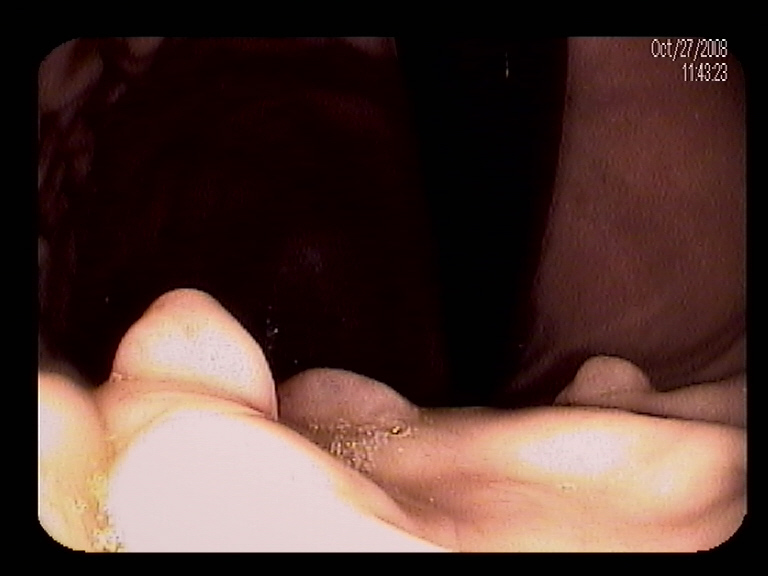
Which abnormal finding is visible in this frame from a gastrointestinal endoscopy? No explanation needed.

gastric polyp